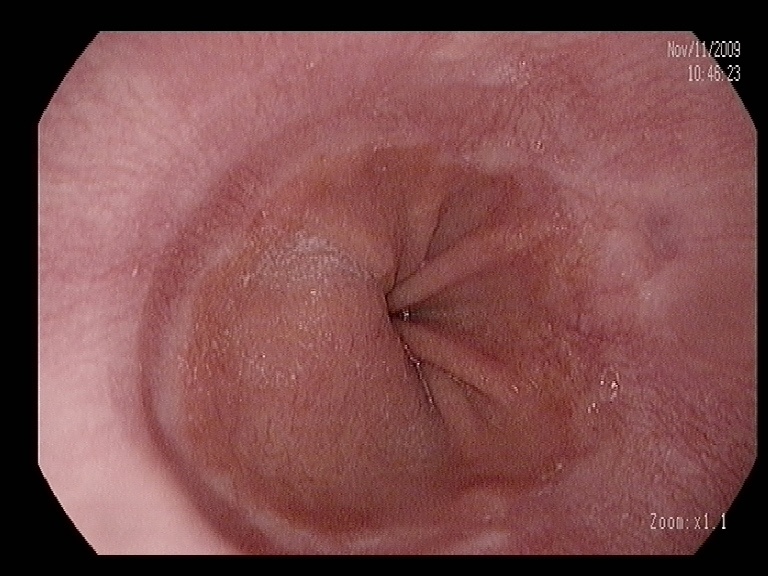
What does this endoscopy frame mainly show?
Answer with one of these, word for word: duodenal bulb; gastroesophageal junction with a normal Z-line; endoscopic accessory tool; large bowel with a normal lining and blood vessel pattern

gastroesophageal junction with a normal Z-line